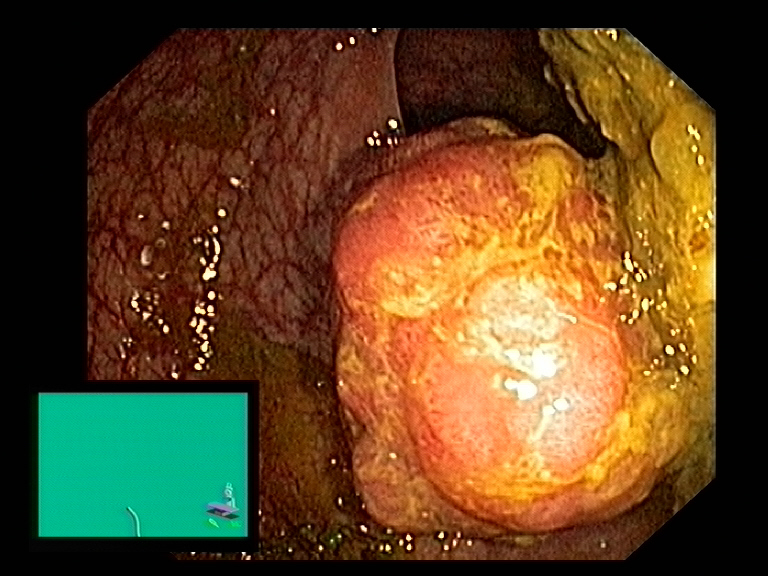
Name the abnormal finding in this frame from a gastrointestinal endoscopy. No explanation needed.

colon polyp